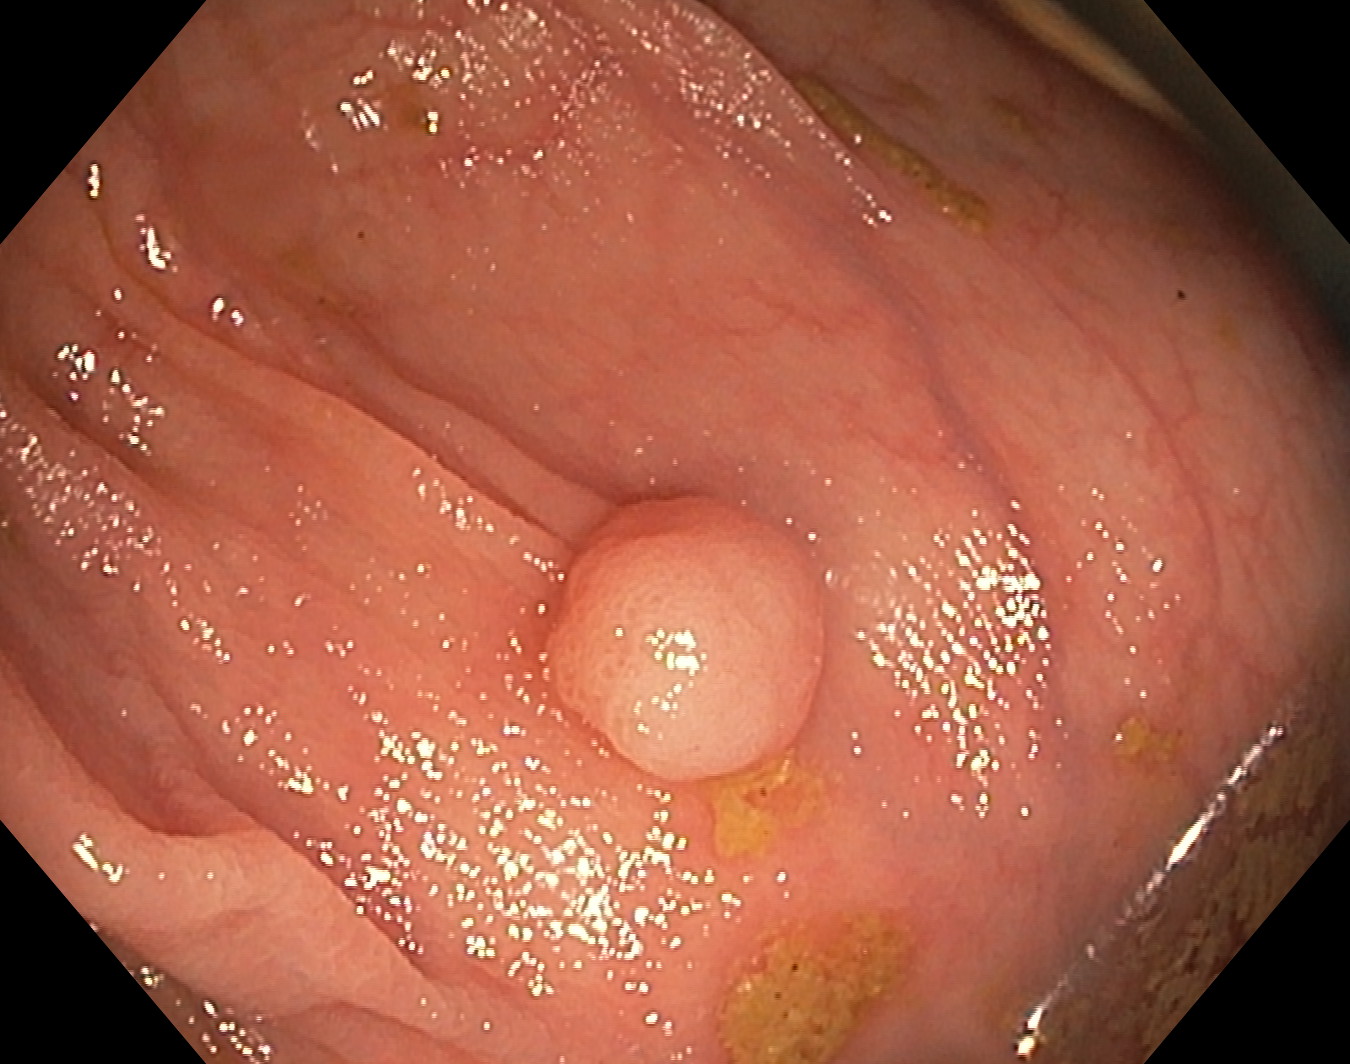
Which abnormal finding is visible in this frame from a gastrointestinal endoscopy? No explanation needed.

colon polyp